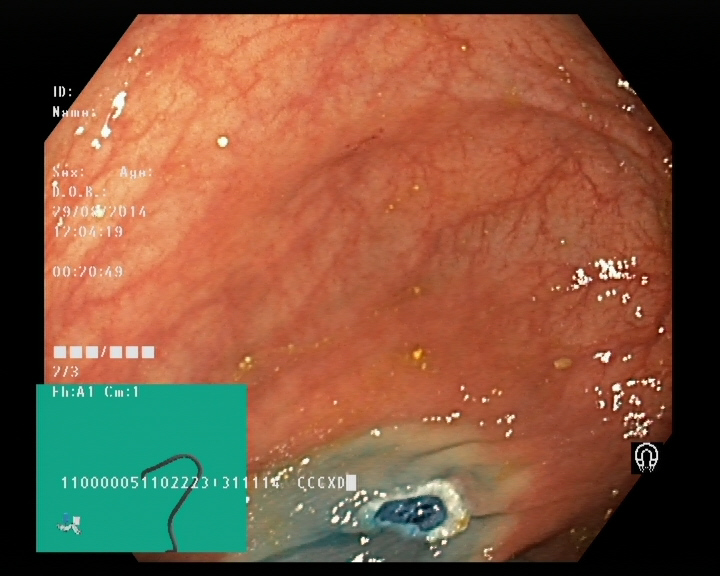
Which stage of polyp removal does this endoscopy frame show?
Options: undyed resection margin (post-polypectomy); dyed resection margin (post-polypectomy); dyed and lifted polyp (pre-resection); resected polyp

dyed resection margin (post-polypectomy)